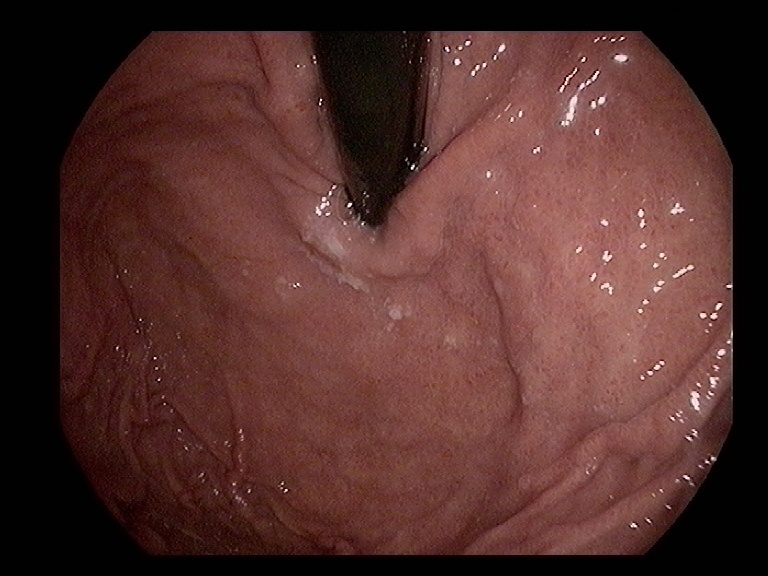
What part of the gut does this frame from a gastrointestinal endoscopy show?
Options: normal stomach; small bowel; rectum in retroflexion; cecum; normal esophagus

normal stomach